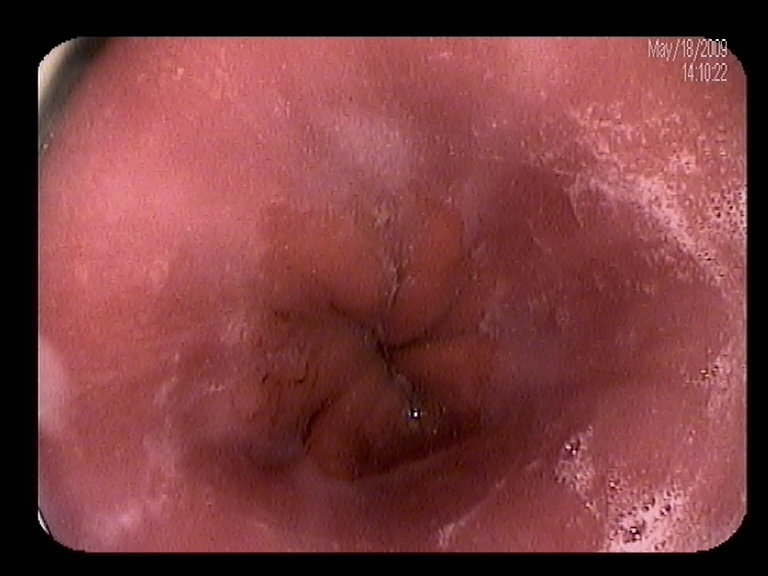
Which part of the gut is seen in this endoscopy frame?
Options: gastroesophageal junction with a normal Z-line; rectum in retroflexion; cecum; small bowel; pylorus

gastroesophageal junction with a normal Z-line